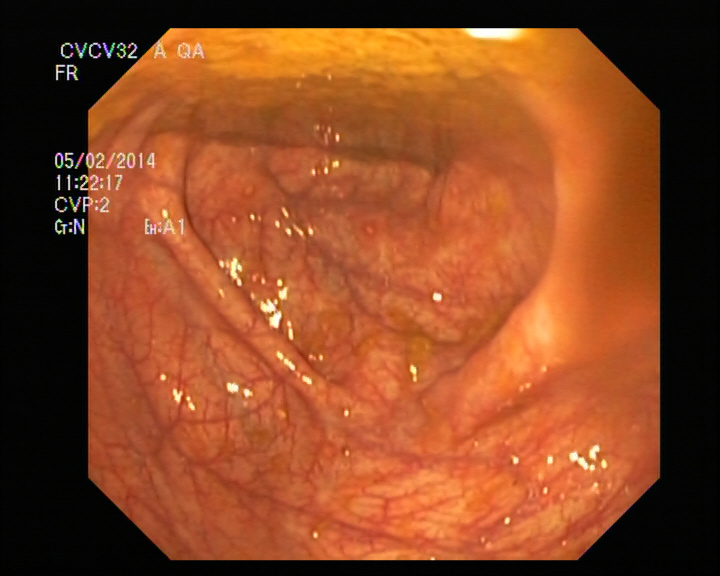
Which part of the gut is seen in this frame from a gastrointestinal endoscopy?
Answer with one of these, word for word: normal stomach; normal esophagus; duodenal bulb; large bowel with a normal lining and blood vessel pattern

large bowel with a normal lining and blood vessel pattern